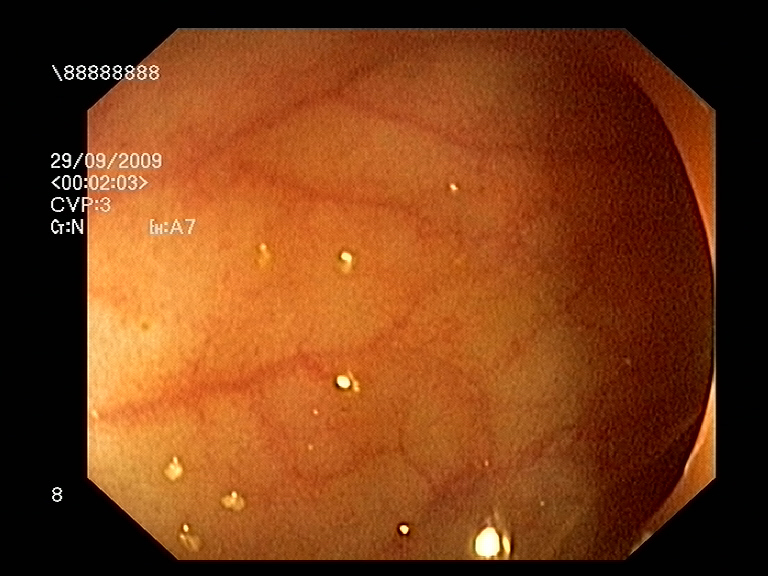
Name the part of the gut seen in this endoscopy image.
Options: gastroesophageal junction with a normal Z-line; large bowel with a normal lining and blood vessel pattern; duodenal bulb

large bowel with a normal lining and blood vessel pattern